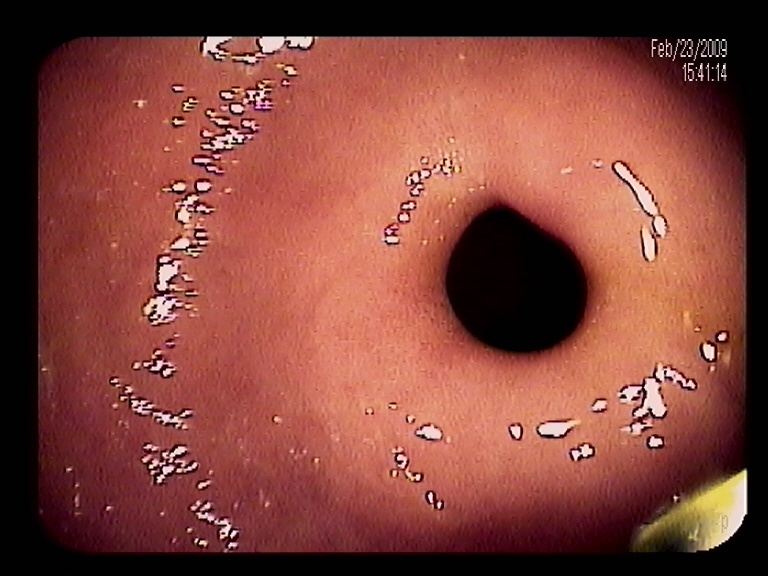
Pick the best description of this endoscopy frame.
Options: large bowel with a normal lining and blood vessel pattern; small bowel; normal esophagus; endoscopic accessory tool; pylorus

pylorus